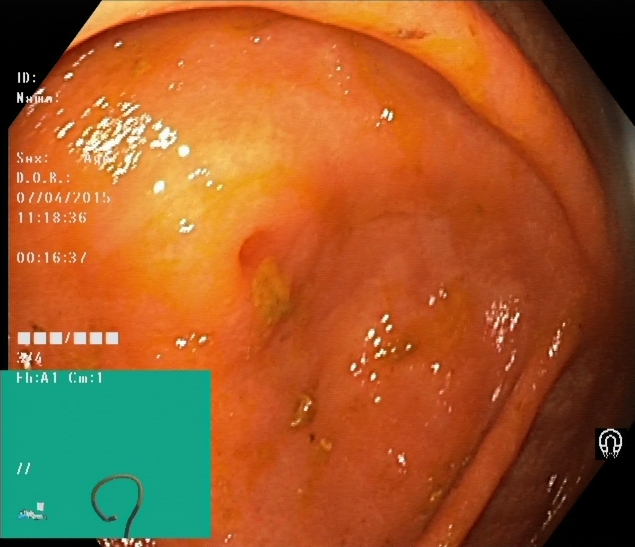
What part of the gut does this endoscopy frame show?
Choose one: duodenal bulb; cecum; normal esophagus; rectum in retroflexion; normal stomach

cecum